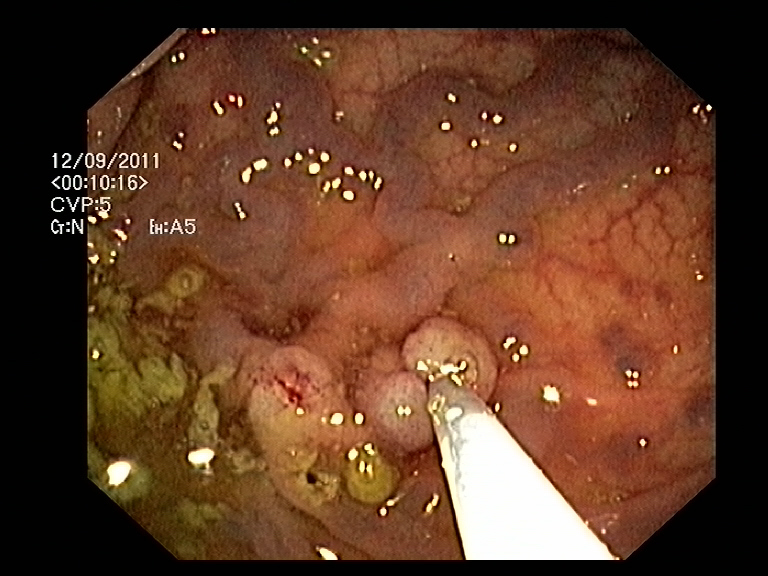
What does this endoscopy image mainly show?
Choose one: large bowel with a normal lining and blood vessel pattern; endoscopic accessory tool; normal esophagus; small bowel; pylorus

endoscopic accessory tool